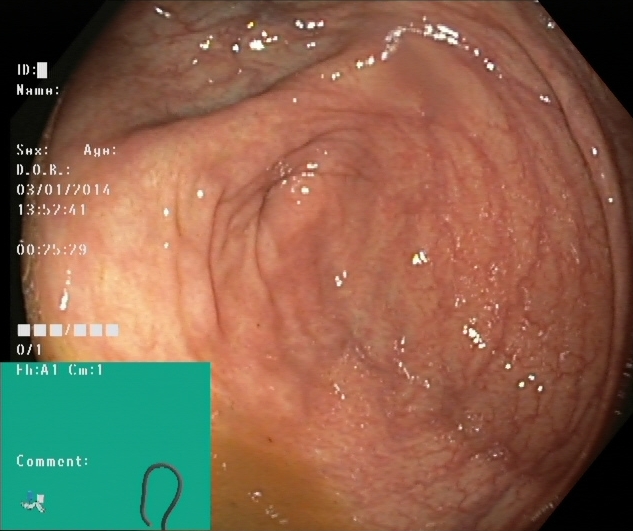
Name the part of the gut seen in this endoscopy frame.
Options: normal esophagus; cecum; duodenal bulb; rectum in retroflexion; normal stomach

cecum